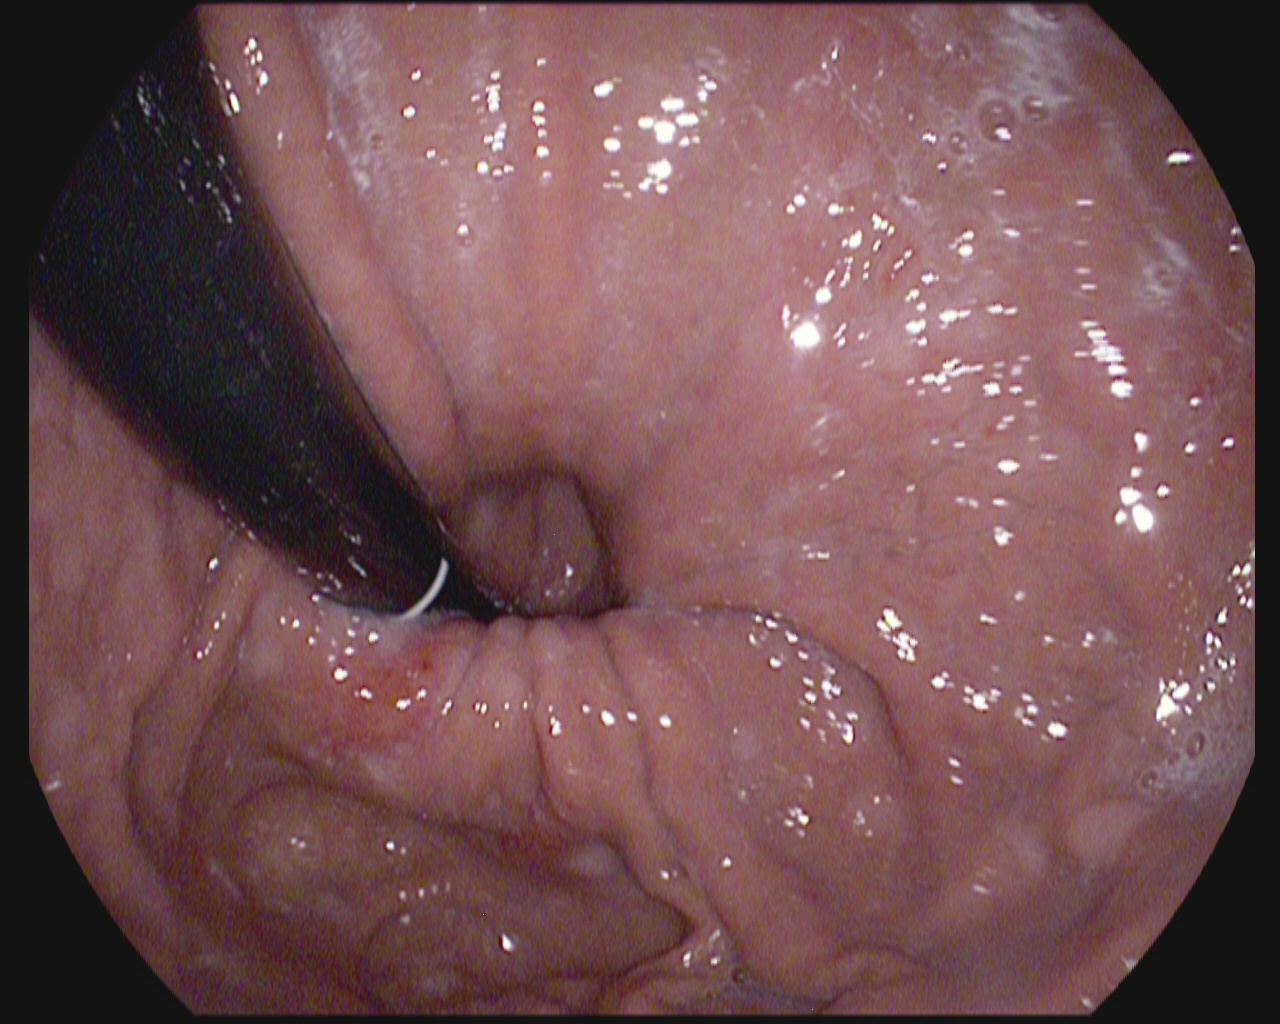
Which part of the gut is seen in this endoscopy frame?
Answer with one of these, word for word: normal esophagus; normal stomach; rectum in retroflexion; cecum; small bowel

normal stomach